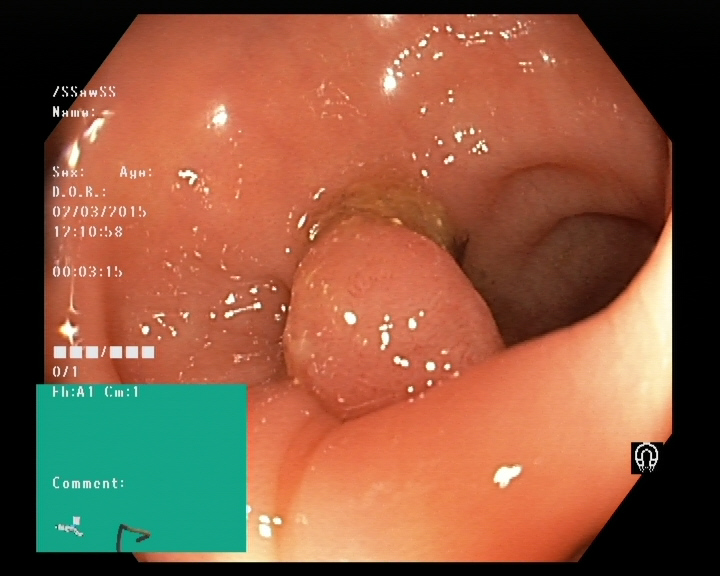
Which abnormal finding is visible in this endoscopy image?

colon polyp